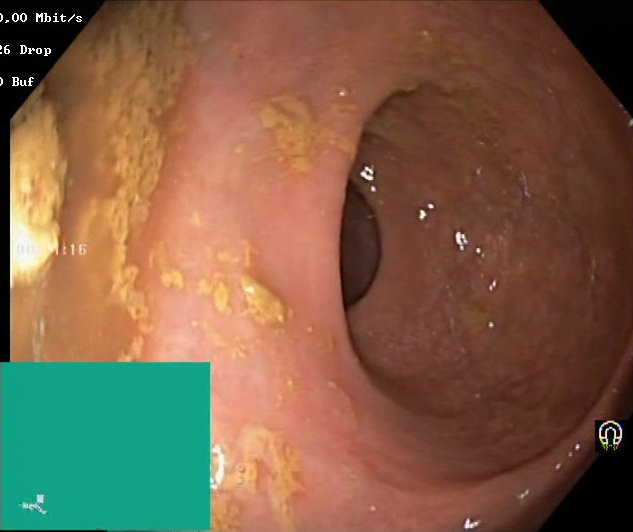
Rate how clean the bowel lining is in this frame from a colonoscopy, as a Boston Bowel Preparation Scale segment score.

Boston Bowel Preparation Scale score 0–1 (inadequate preparation)